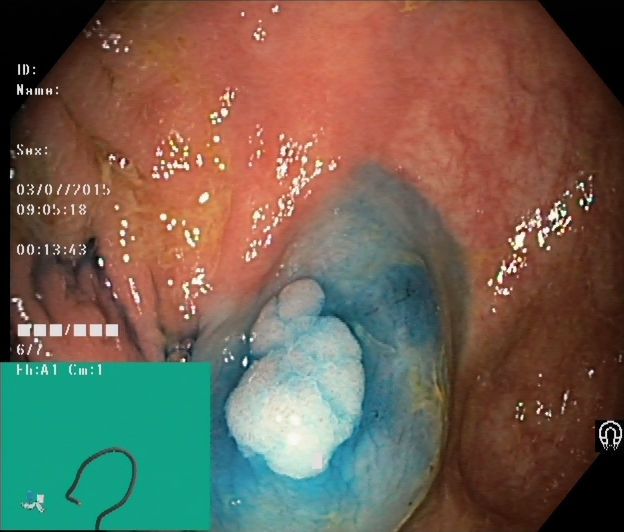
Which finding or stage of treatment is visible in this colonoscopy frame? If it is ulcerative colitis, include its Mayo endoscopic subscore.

dyed and lifted polyp (pre-resection)